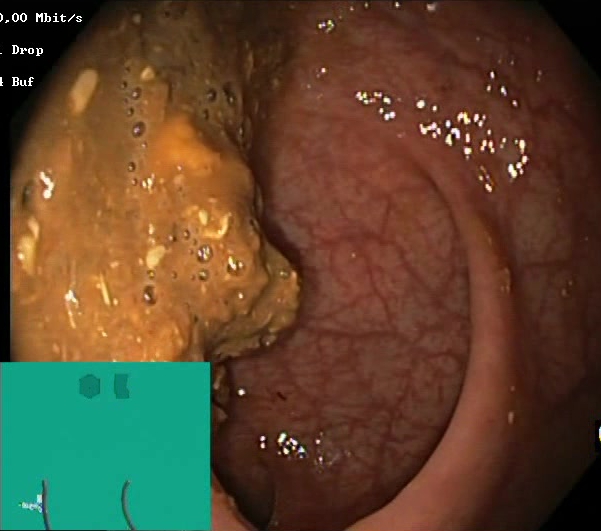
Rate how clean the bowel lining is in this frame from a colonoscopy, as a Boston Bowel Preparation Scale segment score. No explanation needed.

Boston Bowel Preparation Scale score 0–1 (inadequate preparation)